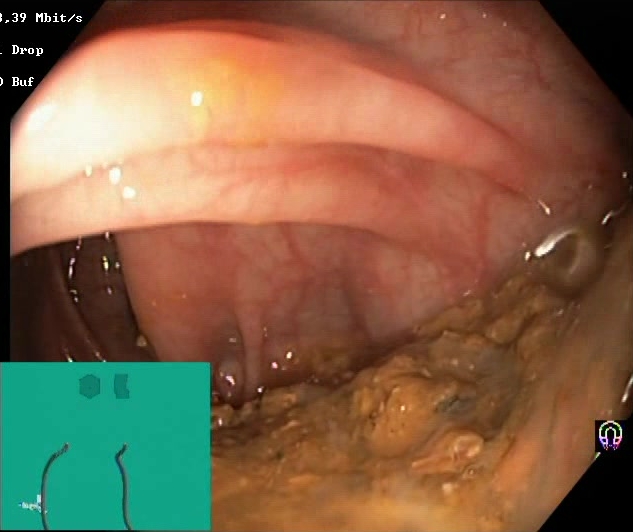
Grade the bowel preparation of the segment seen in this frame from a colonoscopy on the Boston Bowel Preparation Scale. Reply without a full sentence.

Boston Bowel Preparation Scale score 0–1 (inadequate preparation)